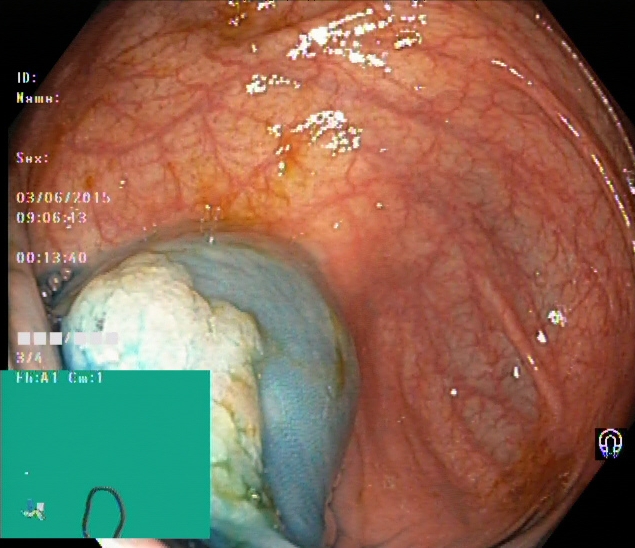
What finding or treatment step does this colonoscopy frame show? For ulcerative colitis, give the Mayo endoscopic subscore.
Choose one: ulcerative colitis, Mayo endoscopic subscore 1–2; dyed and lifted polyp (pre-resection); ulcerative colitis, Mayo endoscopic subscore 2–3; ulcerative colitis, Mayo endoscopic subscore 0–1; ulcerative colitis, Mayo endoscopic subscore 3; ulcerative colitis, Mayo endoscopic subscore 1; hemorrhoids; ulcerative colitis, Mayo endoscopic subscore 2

dyed and lifted polyp (pre-resection)